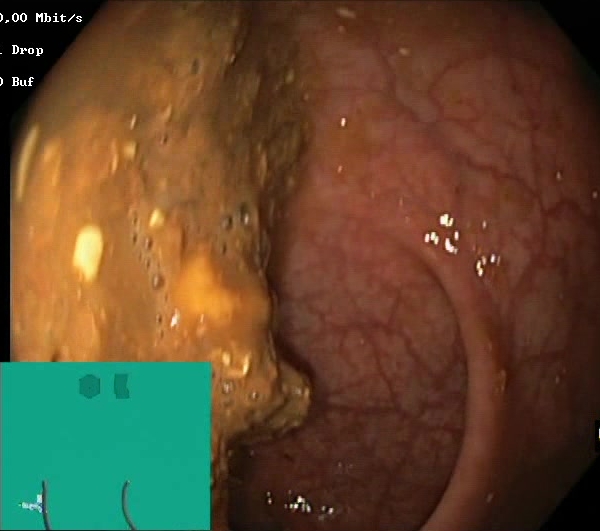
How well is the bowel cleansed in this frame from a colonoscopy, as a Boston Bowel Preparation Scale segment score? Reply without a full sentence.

Boston Bowel Preparation Scale score 0–1 (inadequate preparation)